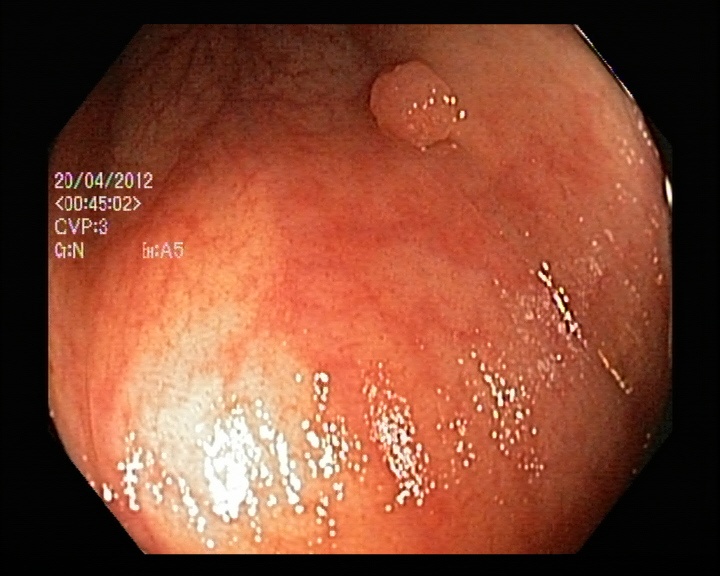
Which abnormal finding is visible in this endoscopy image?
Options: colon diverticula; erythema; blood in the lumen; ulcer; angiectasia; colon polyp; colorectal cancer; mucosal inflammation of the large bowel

colon polyp